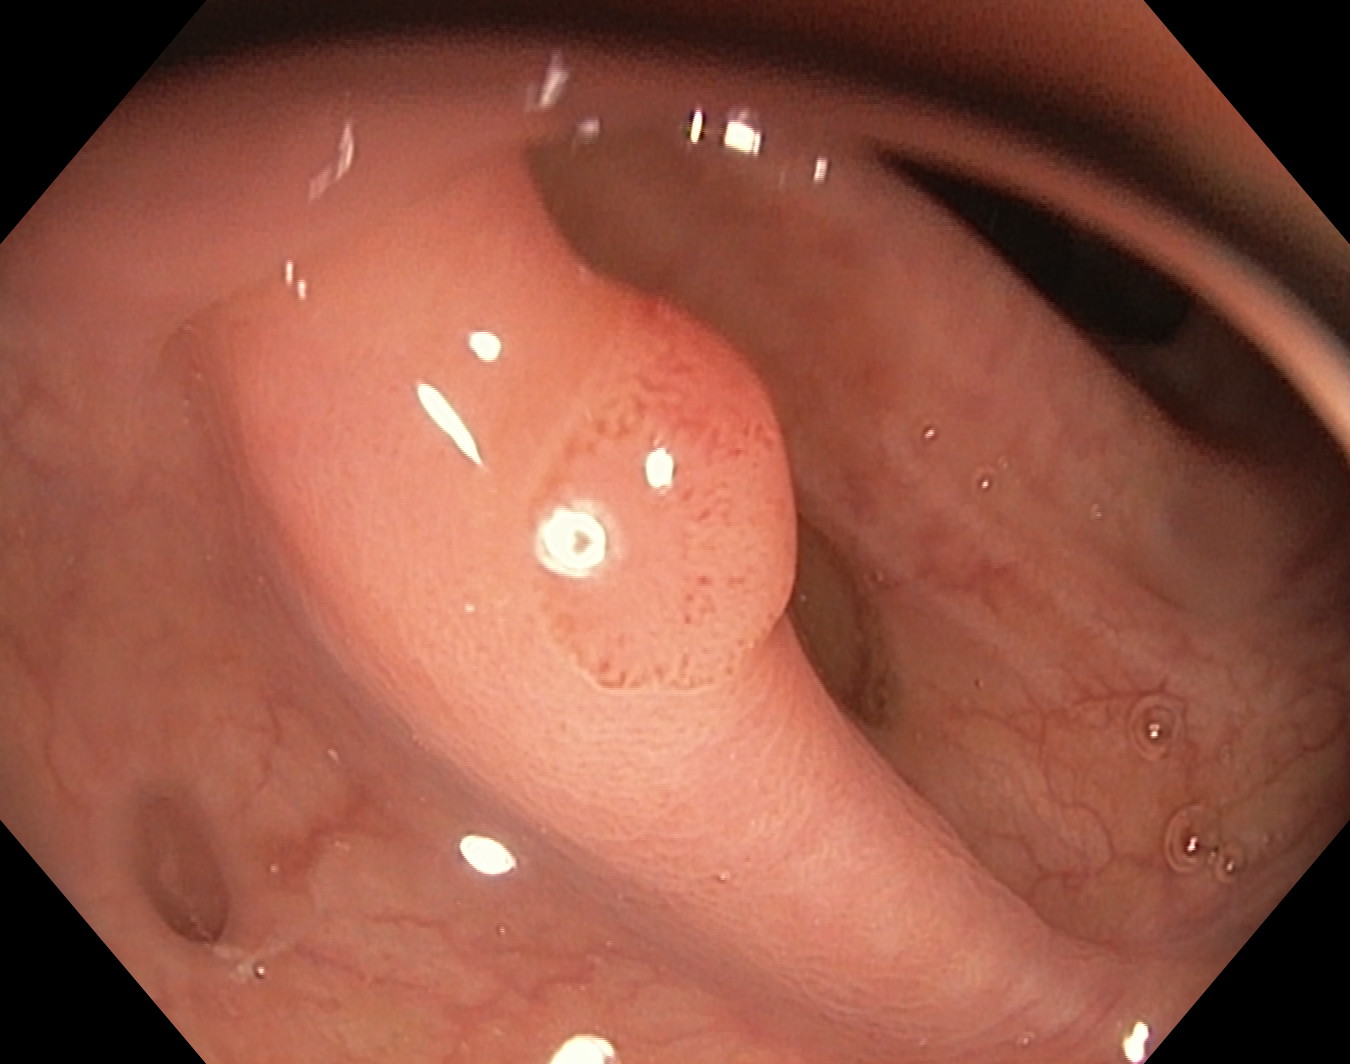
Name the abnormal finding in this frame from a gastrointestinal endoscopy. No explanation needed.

colon polyp